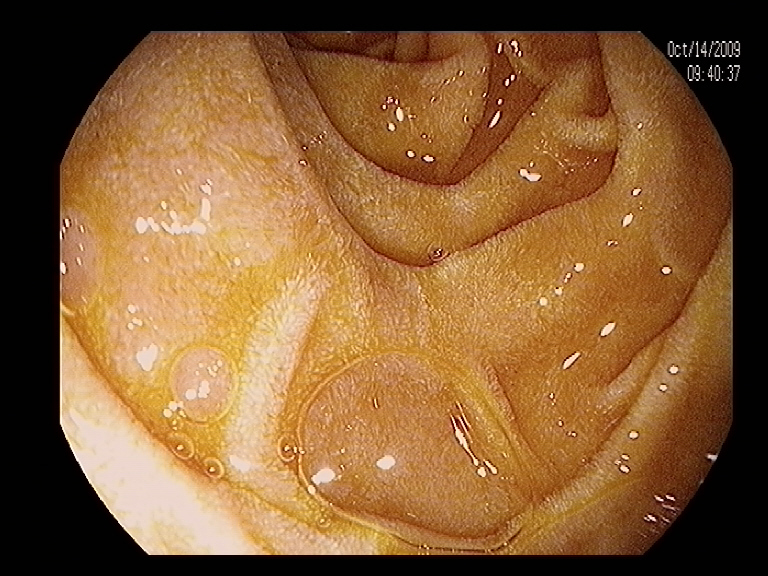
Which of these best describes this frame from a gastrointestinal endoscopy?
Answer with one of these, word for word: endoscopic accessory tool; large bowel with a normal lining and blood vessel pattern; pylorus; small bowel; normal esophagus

small bowel